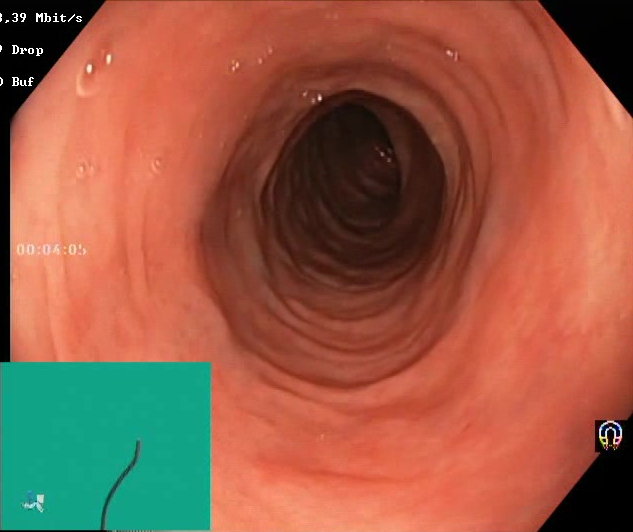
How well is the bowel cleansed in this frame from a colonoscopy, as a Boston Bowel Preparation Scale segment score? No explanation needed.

Boston Bowel Preparation Scale score 2–3 (adequate preparation)